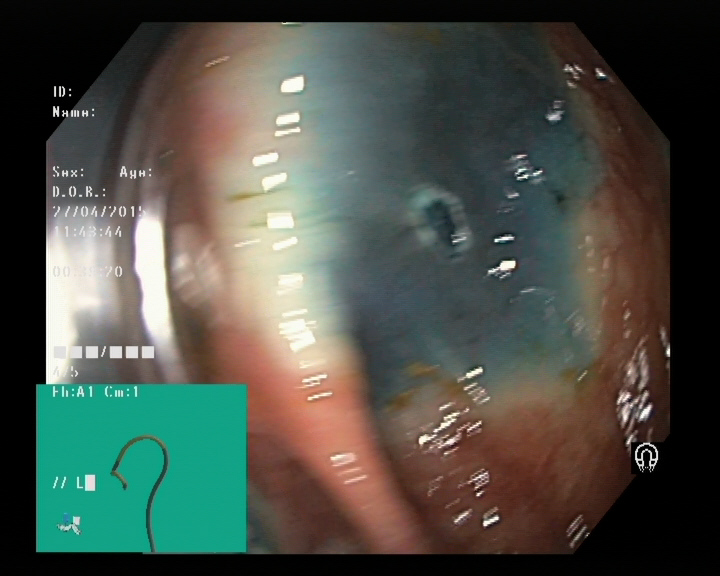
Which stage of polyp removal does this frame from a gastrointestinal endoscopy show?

dyed resection margin (post-polypectomy)